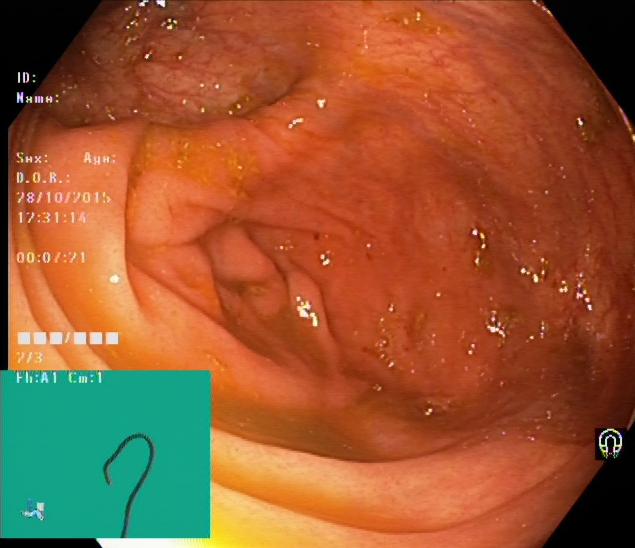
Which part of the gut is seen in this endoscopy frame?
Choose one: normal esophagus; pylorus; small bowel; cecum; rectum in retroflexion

cecum